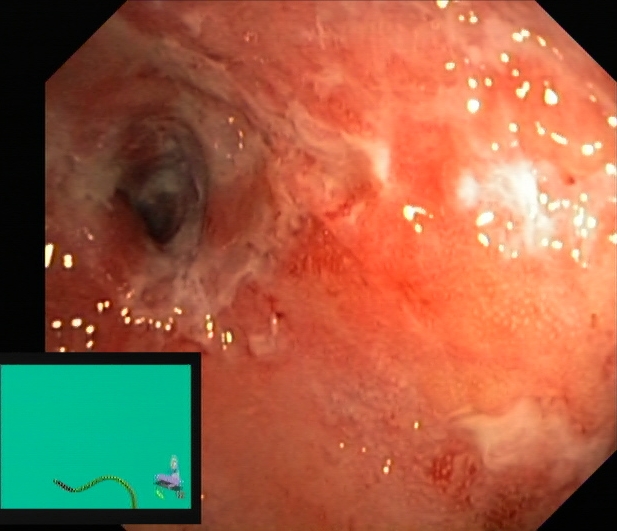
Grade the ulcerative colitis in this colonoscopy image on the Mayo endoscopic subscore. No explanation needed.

ulcerative colitis, Mayo endoscopic subscore 3